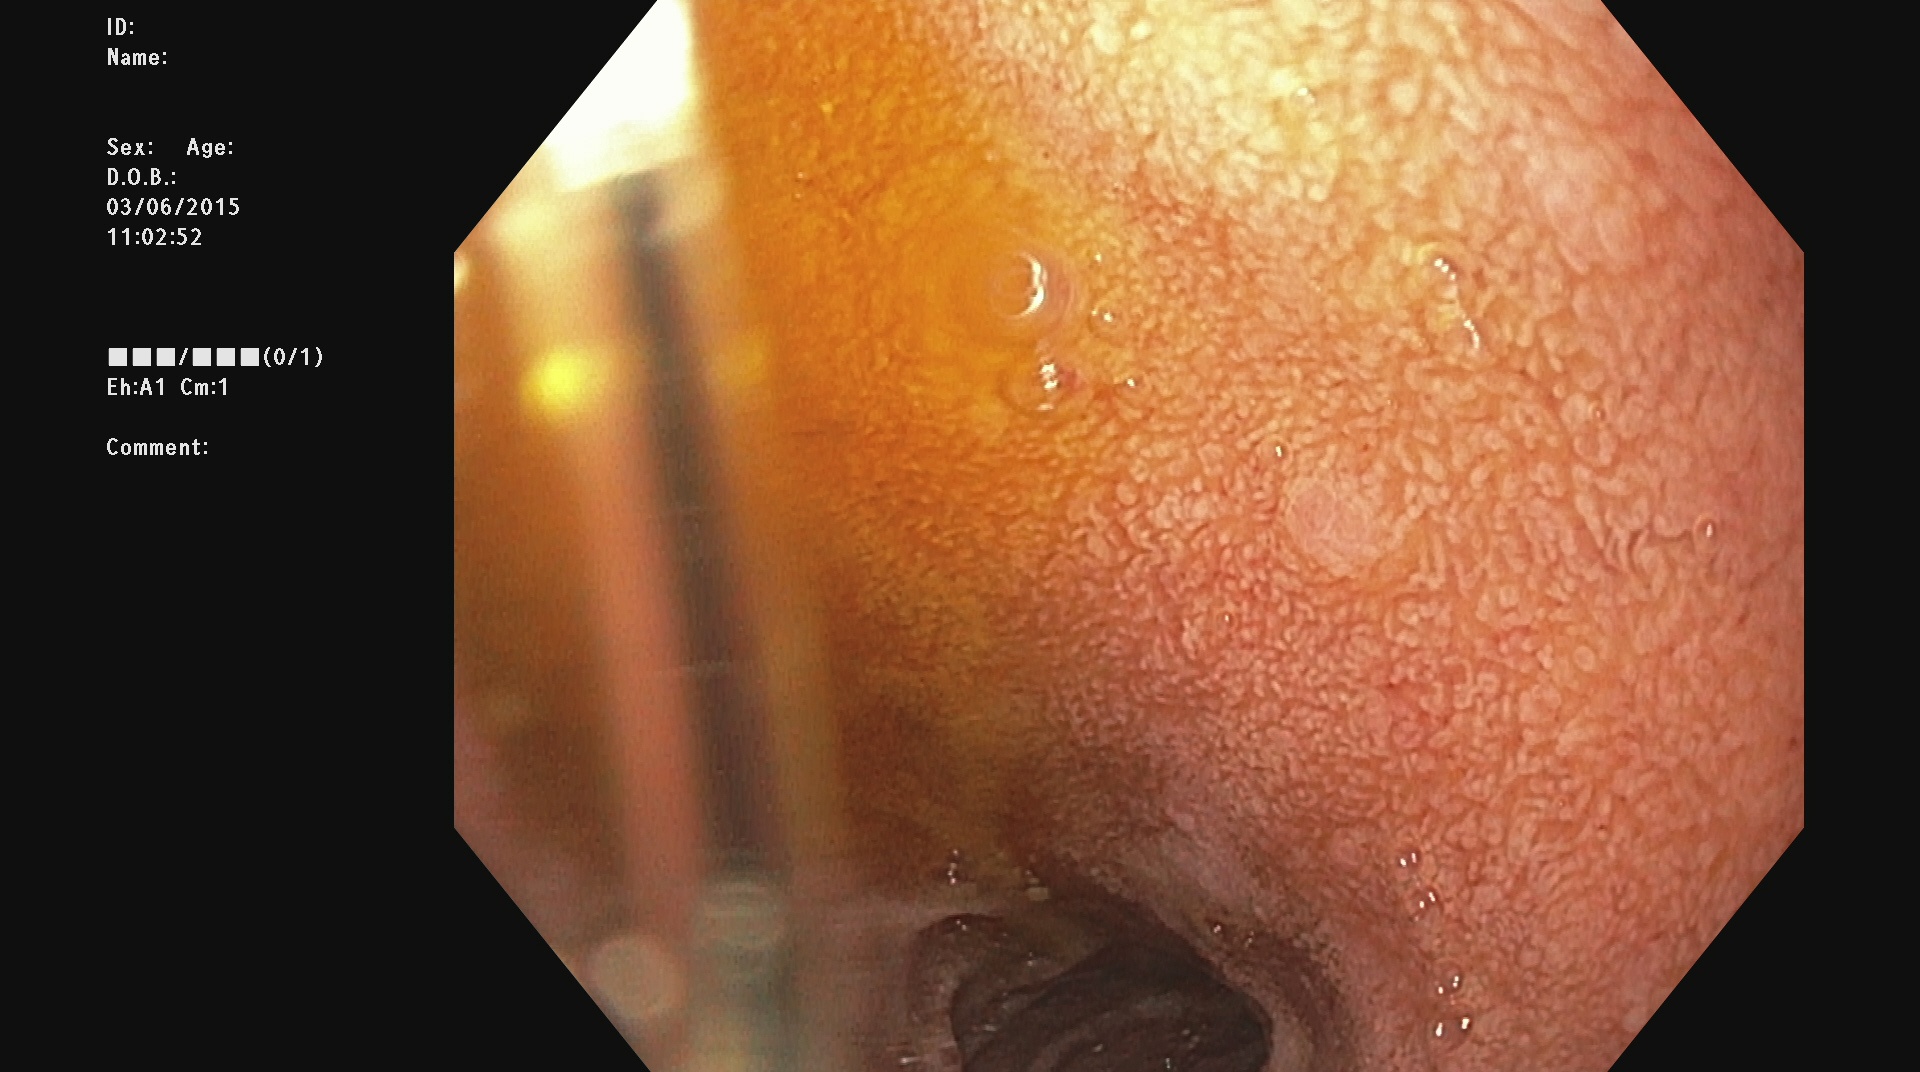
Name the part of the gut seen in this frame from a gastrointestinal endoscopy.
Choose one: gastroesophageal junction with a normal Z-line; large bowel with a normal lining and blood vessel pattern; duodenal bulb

duodenal bulb